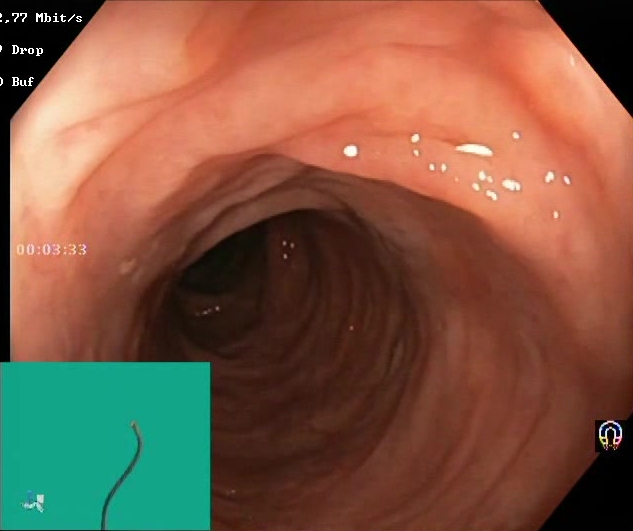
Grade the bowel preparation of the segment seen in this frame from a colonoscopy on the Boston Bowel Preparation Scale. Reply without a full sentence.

Boston Bowel Preparation Scale score 2–3 (adequate preparation)